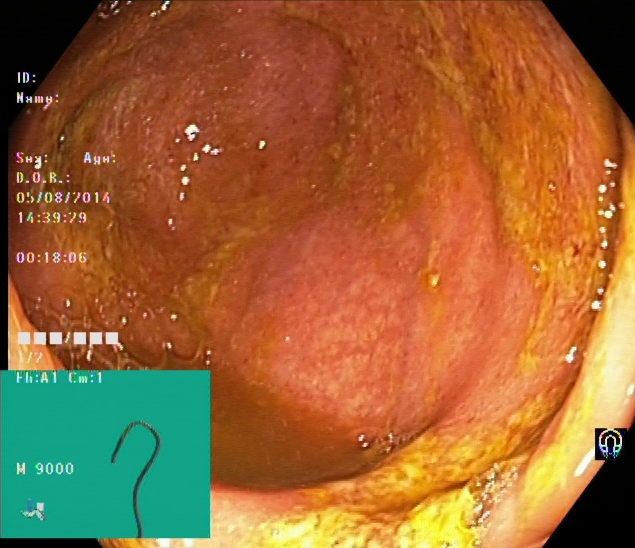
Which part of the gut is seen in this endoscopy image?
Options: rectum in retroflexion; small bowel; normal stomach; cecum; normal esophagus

cecum